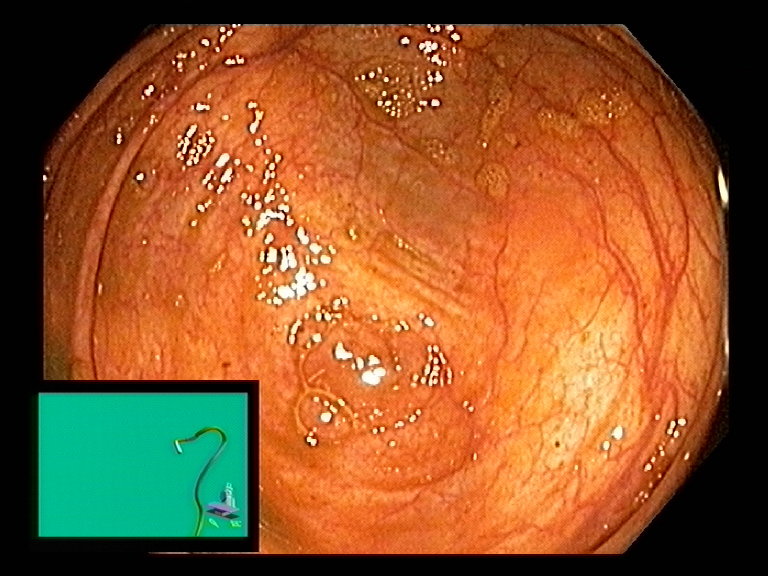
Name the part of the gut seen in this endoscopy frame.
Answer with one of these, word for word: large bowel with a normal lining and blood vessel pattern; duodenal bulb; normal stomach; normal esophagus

large bowel with a normal lining and blood vessel pattern